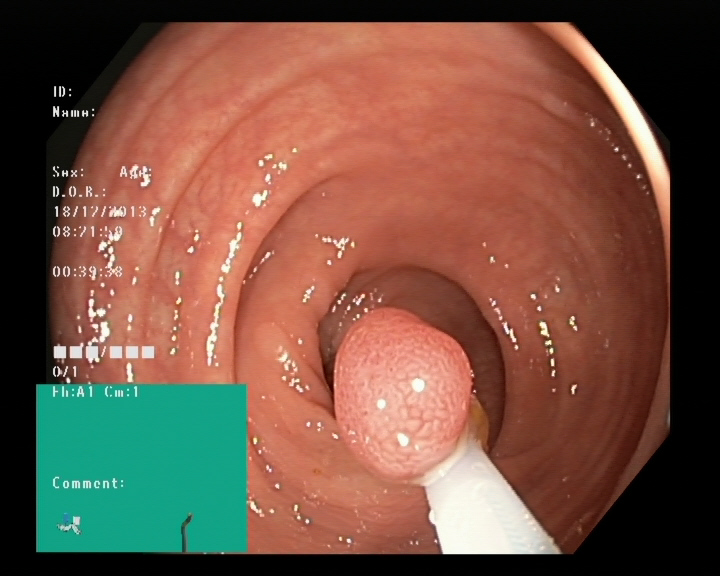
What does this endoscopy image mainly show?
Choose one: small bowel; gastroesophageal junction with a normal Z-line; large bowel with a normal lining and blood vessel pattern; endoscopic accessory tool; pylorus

endoscopic accessory tool